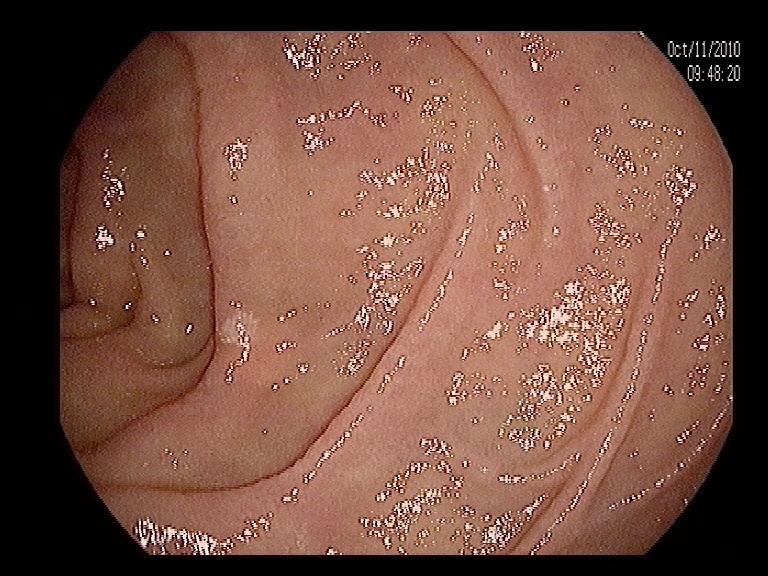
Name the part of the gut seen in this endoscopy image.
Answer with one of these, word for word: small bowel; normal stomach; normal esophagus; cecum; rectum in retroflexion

small bowel